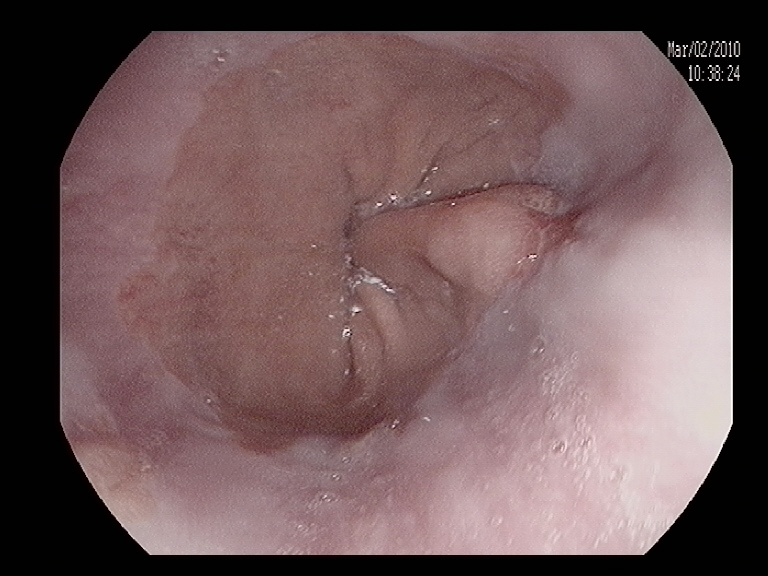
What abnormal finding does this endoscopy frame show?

esophagitis